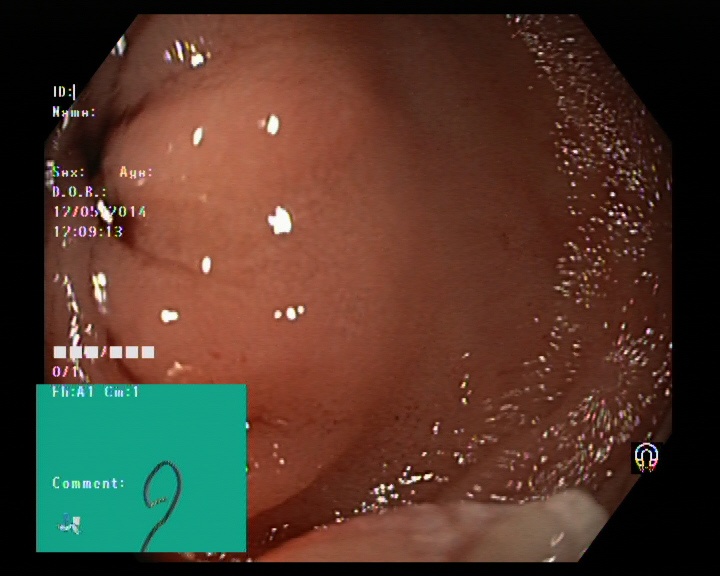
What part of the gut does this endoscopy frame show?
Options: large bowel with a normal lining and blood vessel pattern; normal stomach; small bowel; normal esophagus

large bowel with a normal lining and blood vessel pattern